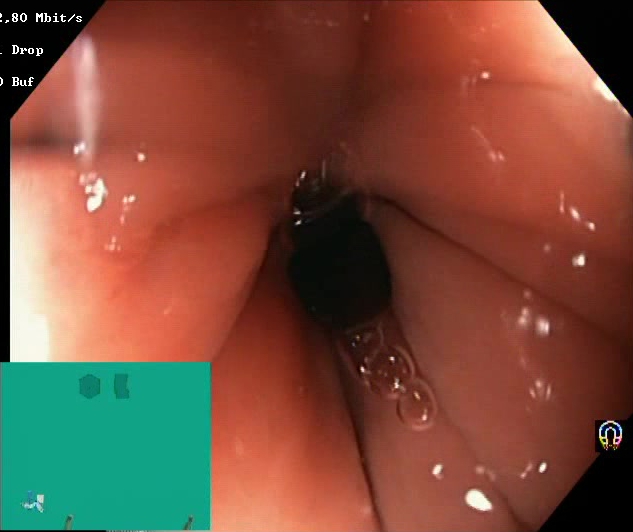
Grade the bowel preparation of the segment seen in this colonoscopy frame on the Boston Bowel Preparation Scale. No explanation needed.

Boston Bowel Preparation Scale score 2–3 (adequate preparation)